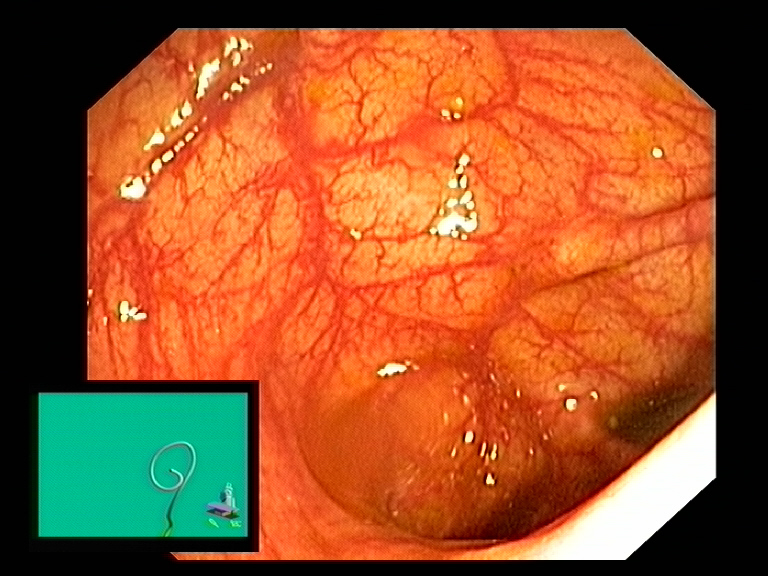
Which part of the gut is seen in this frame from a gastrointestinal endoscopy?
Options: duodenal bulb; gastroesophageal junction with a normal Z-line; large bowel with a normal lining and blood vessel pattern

large bowel with a normal lining and blood vessel pattern